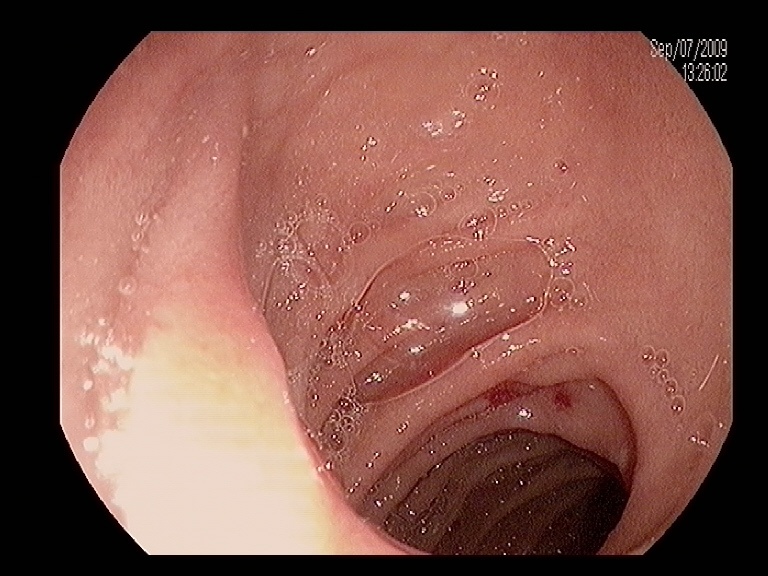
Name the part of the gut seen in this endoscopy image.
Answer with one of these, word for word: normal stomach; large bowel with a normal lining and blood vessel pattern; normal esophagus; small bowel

small bowel